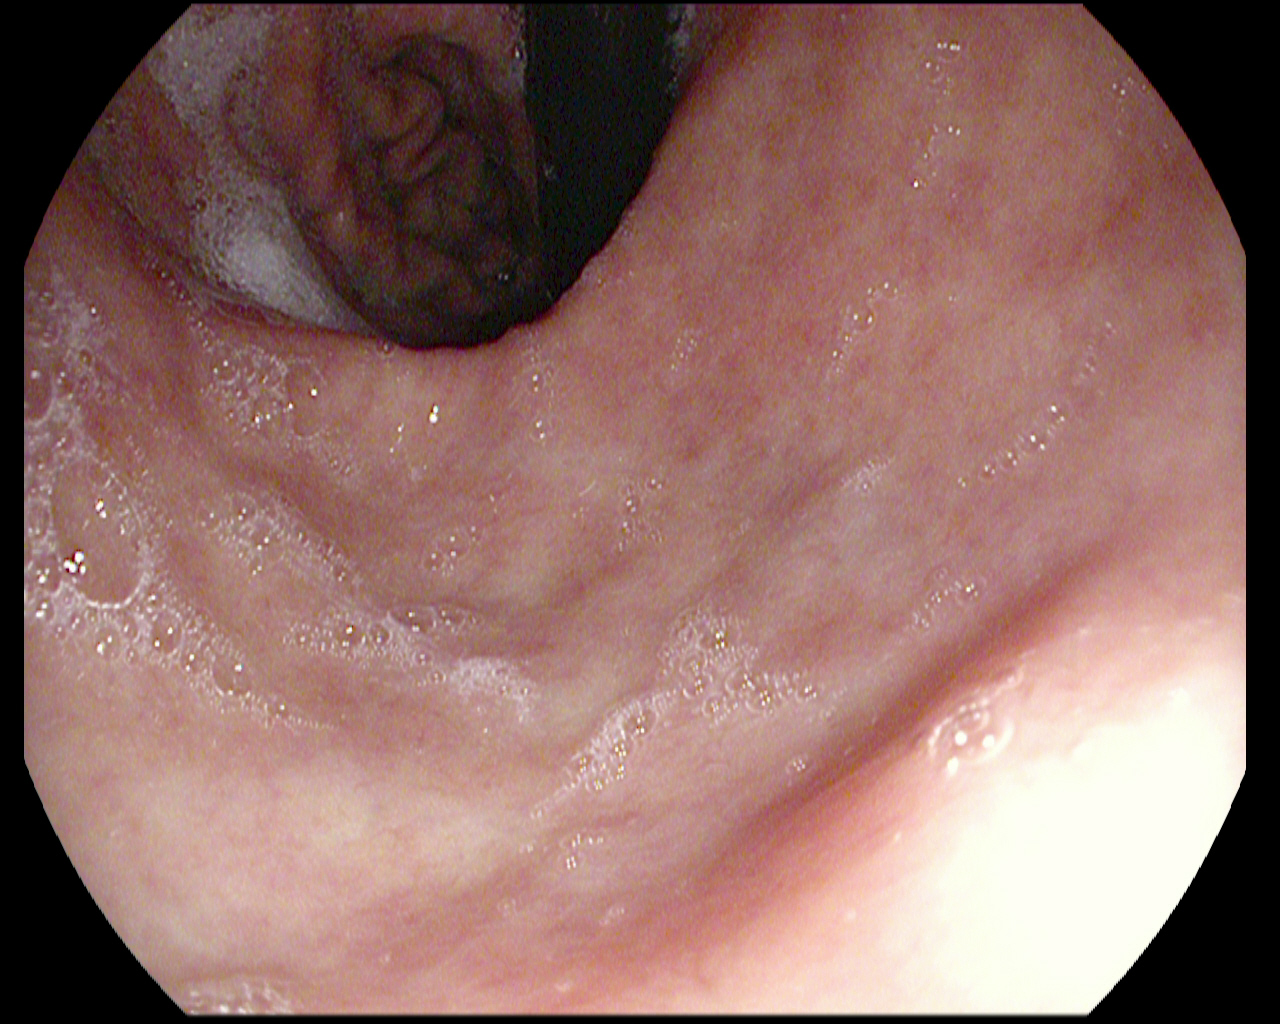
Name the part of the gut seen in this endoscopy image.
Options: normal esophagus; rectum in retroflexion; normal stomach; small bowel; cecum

normal stomach